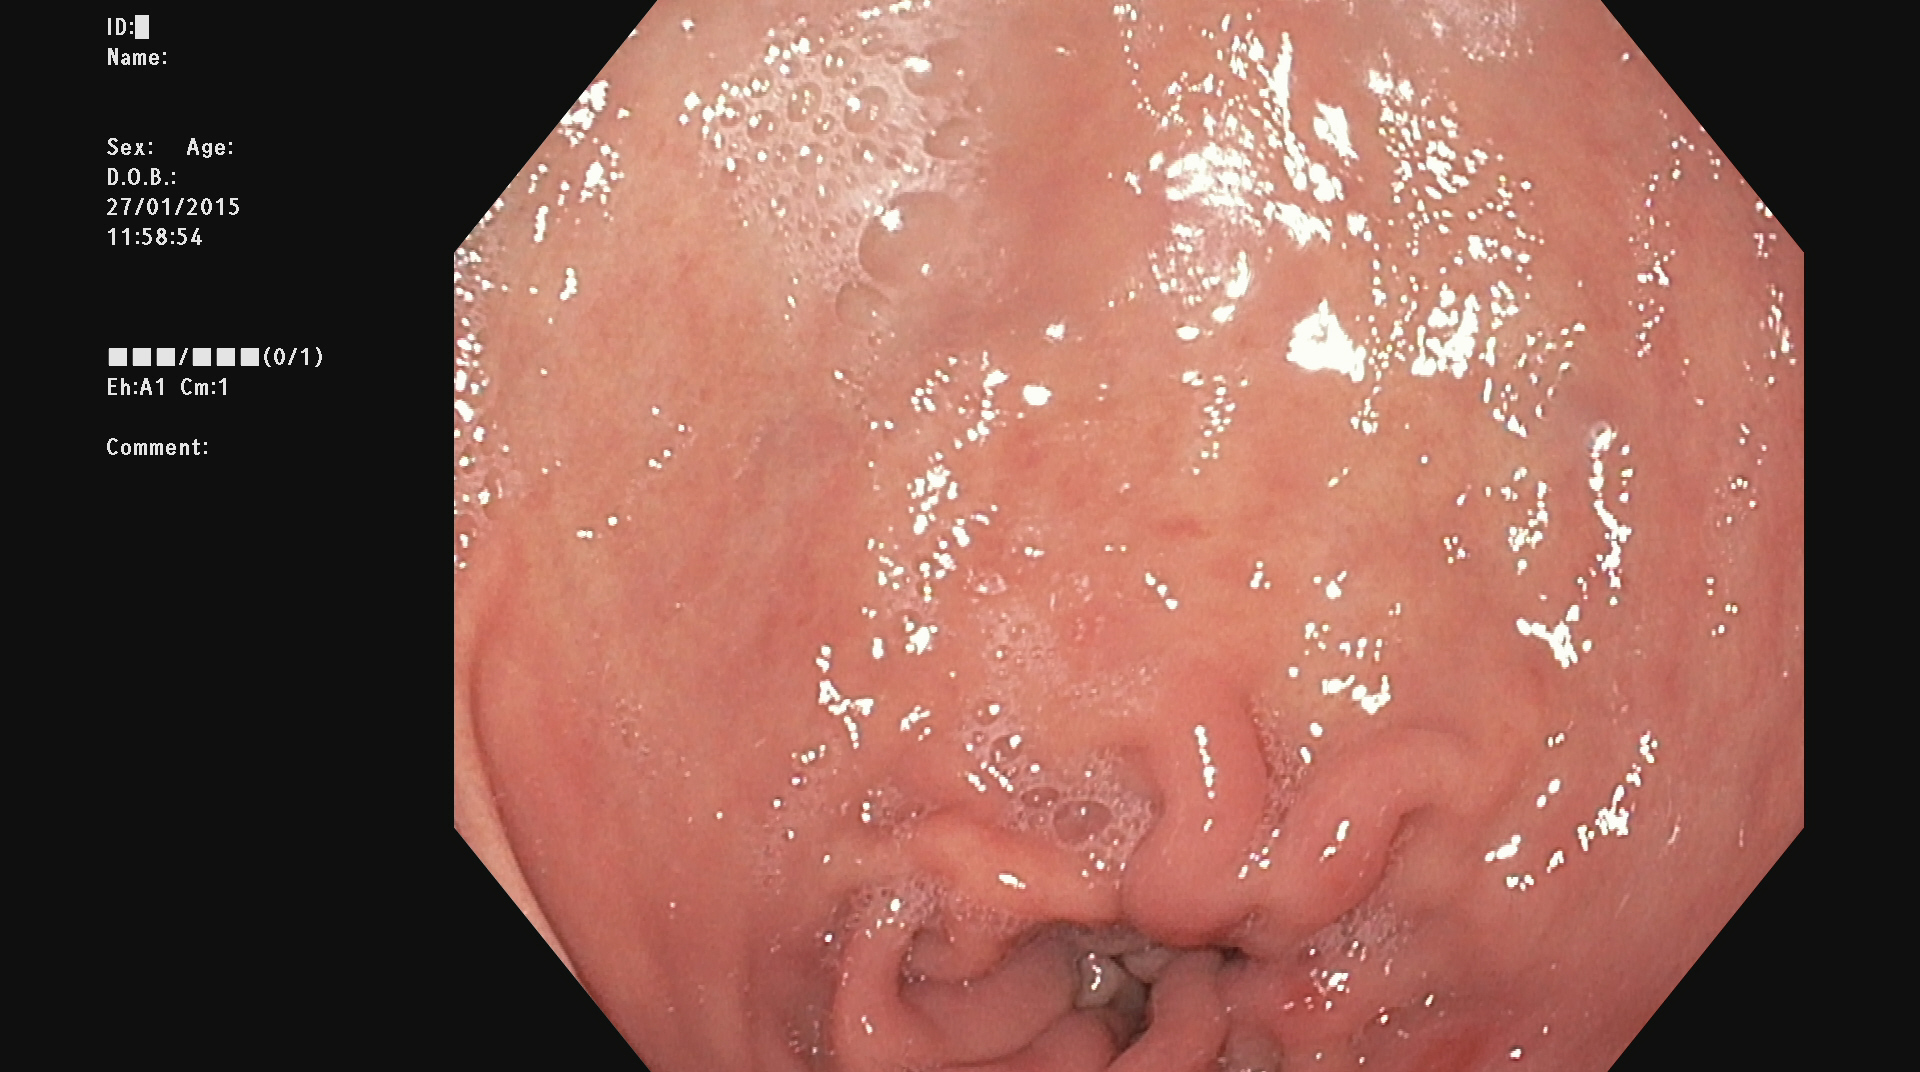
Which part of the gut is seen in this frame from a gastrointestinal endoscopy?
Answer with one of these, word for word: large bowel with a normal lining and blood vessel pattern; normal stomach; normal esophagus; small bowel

normal stomach